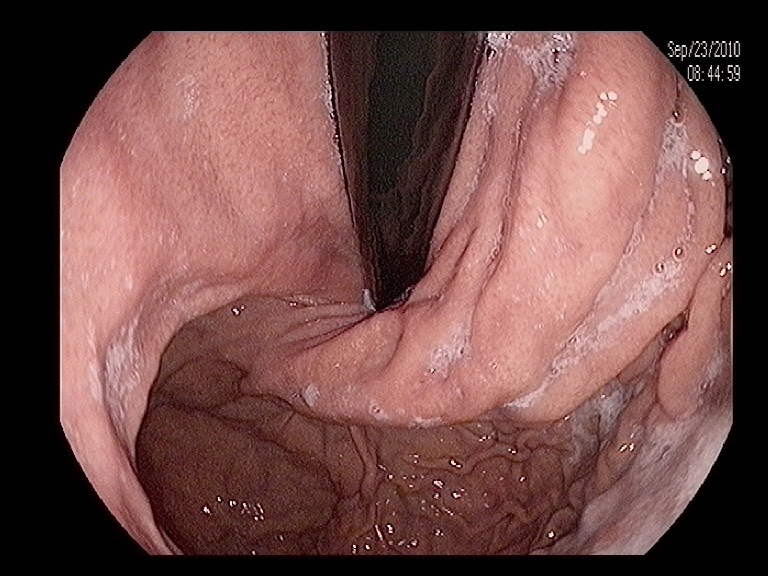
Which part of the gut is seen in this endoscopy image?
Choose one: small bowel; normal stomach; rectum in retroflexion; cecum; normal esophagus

normal stomach